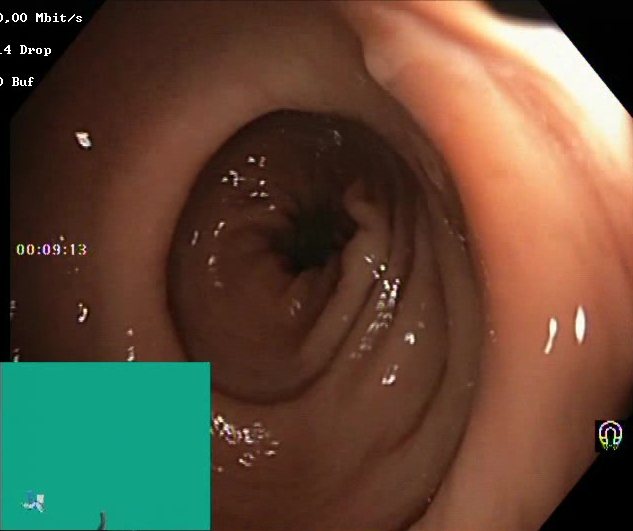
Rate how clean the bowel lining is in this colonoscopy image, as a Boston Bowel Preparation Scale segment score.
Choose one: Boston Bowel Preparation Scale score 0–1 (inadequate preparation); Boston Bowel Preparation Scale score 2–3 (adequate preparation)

Boston Bowel Preparation Scale score 2–3 (adequate preparation)